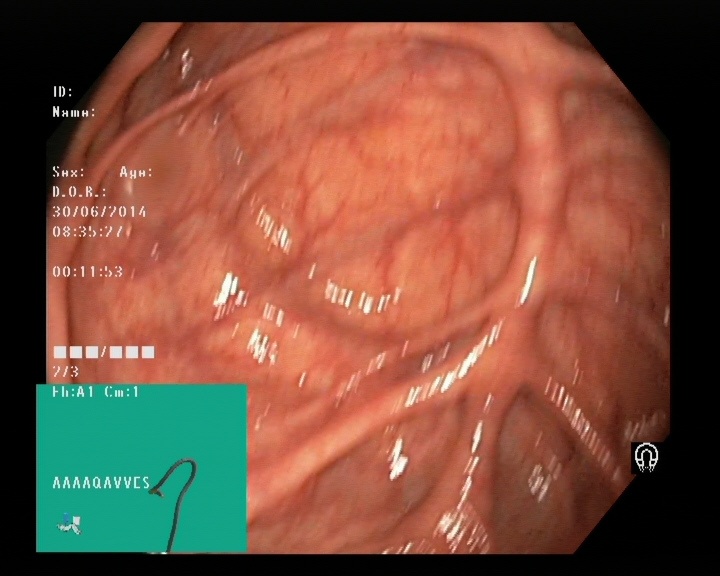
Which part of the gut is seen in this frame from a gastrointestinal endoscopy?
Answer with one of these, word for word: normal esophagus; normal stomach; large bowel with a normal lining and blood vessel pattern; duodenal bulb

large bowel with a normal lining and blood vessel pattern